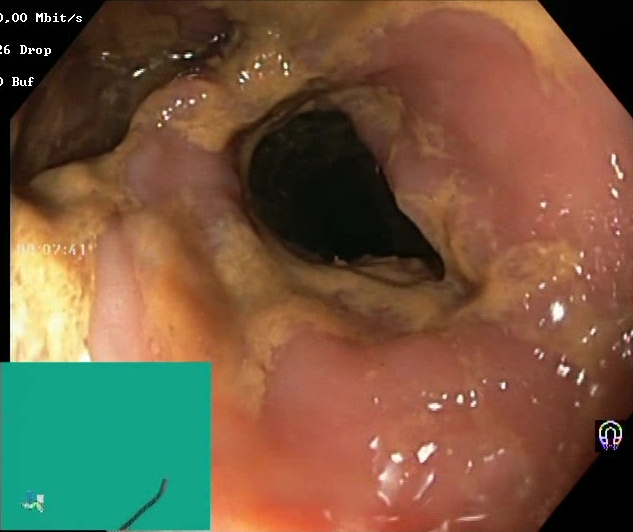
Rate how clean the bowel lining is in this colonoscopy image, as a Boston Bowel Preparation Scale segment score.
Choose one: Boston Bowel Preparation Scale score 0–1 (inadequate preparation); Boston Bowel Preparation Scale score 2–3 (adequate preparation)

Boston Bowel Preparation Scale score 0–1 (inadequate preparation)